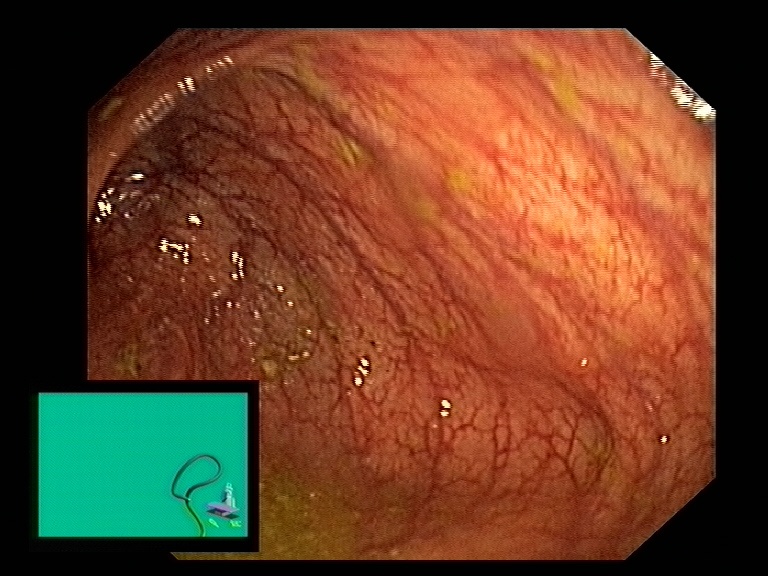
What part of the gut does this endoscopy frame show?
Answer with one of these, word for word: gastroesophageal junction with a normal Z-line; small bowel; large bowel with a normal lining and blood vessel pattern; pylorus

large bowel with a normal lining and blood vessel pattern